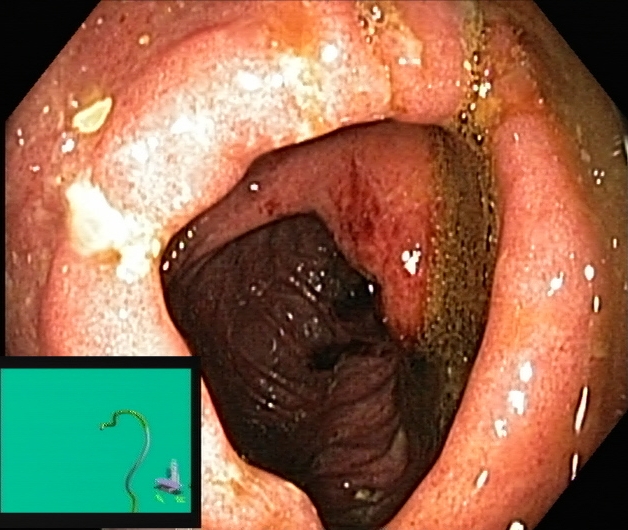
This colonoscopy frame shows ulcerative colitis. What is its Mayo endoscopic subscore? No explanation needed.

ulcerative colitis, Mayo endoscopic subscore 2